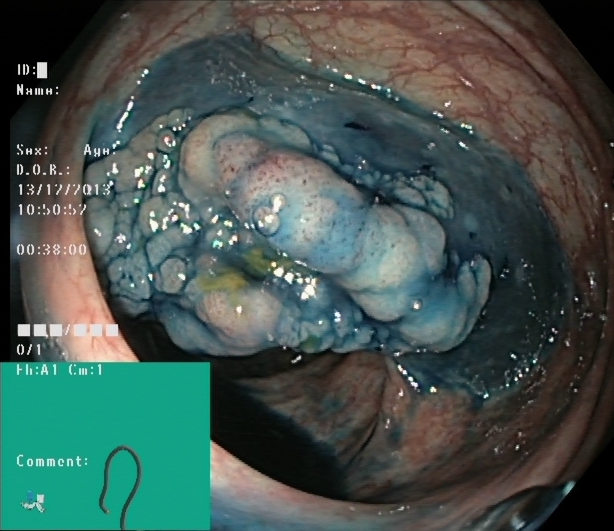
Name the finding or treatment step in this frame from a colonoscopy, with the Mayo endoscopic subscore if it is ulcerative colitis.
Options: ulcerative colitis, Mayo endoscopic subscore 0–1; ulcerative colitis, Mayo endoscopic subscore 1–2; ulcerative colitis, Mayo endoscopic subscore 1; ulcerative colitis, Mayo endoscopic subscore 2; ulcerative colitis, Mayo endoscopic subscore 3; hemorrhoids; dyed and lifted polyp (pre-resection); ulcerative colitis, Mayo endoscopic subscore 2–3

dyed and lifted polyp (pre-resection)